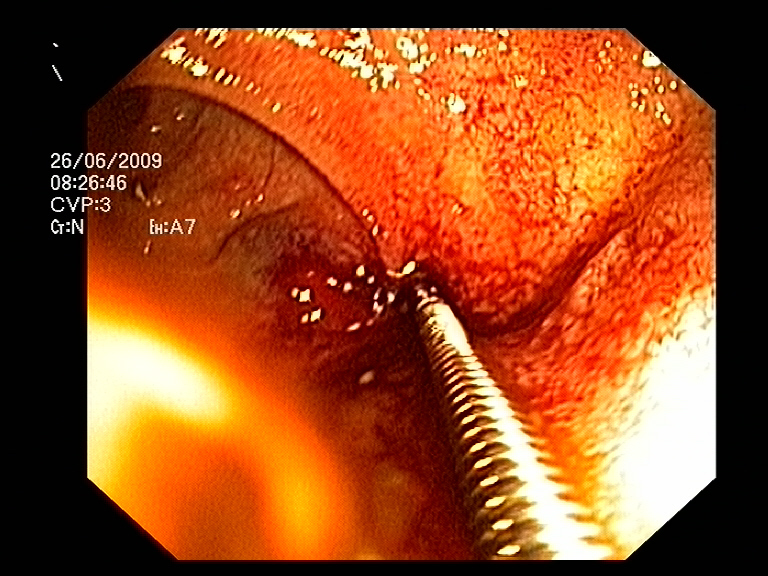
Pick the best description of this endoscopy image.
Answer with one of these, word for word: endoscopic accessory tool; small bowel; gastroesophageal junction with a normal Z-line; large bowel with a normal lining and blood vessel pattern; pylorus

endoscopic accessory tool